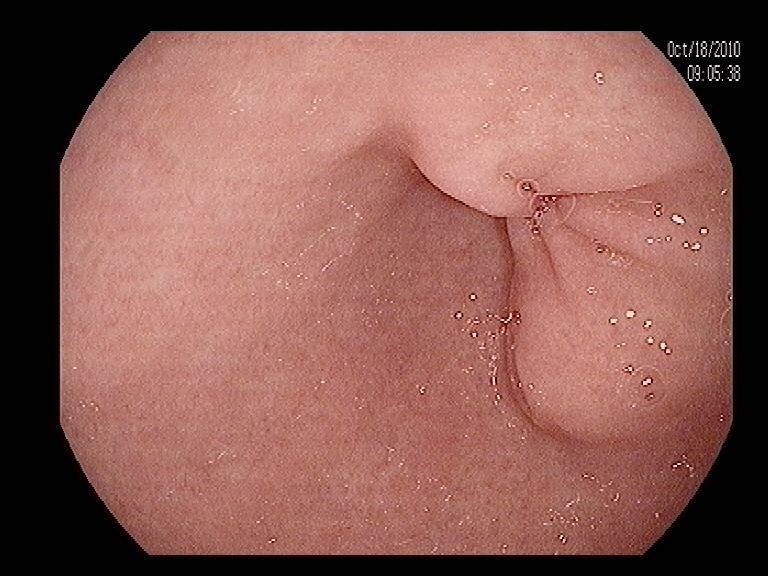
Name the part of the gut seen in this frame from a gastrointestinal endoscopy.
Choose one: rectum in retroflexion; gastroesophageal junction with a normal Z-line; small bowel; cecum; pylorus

pylorus